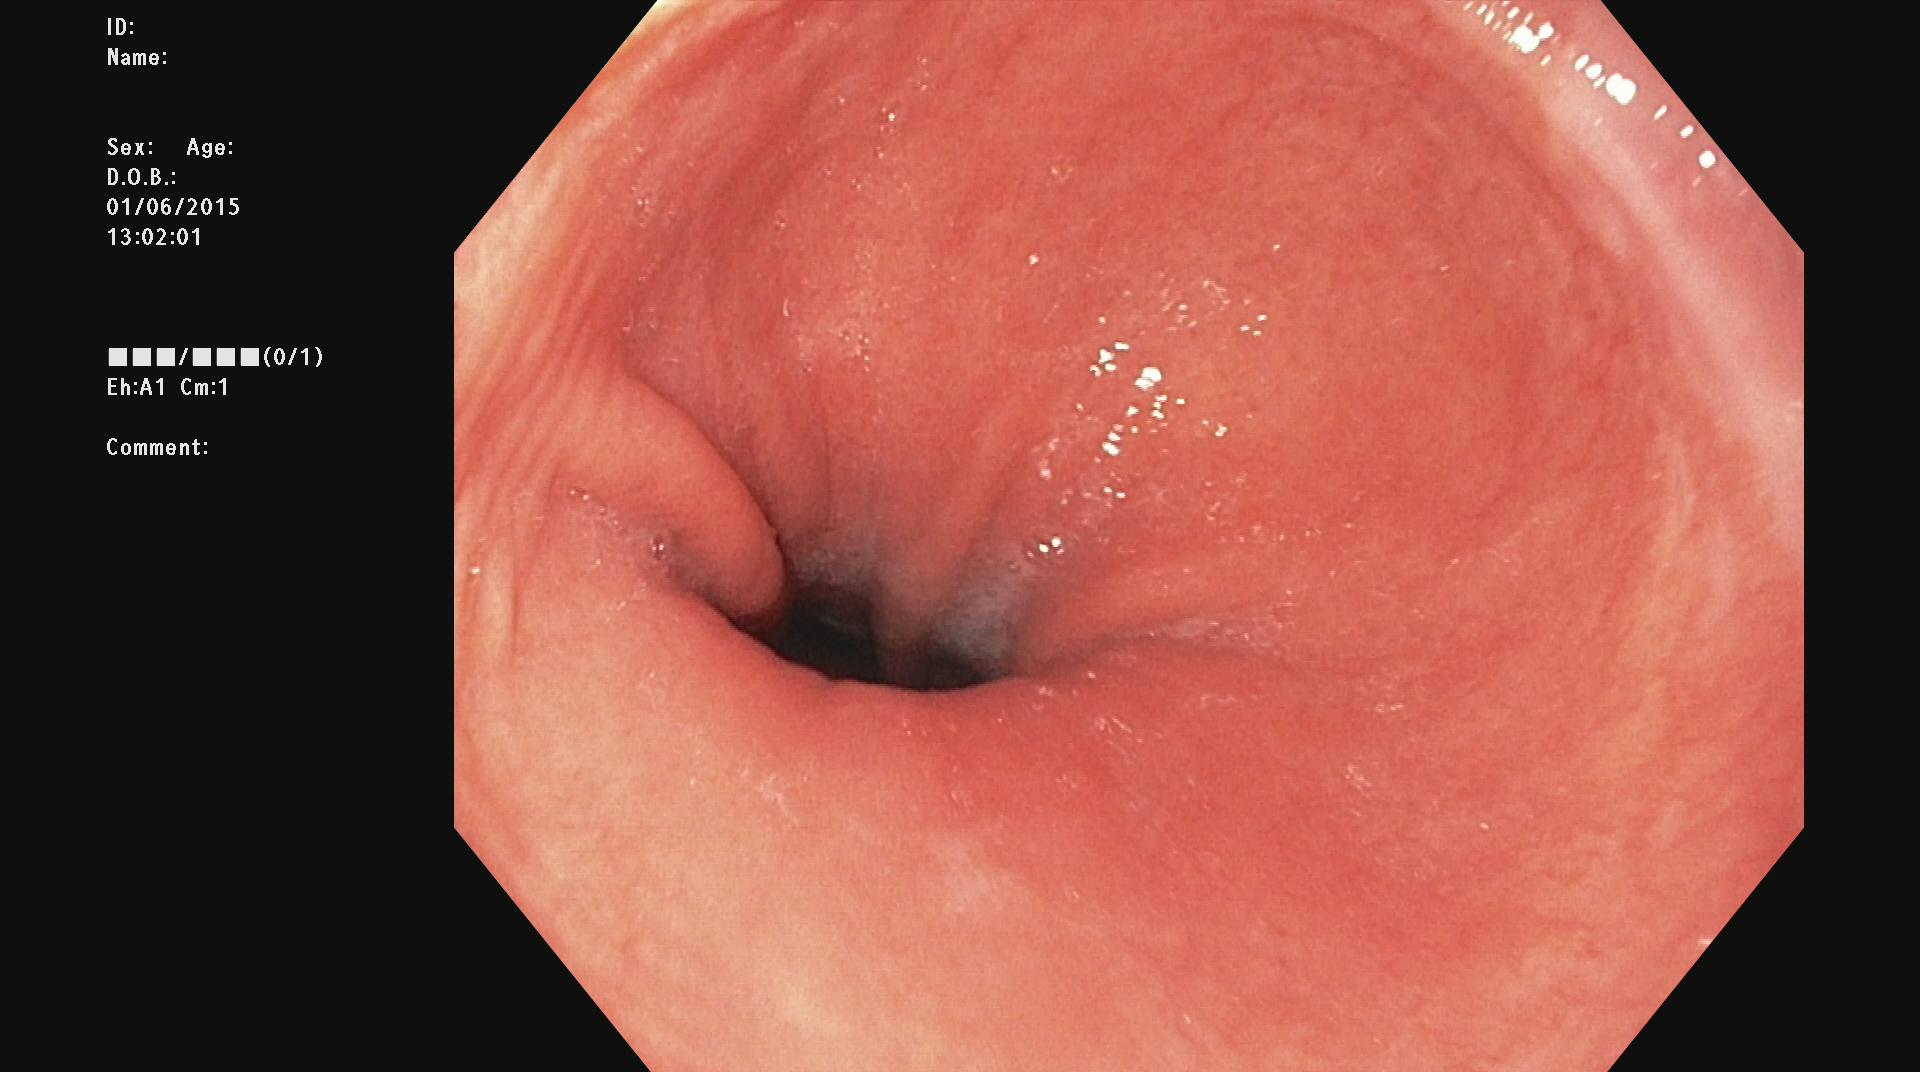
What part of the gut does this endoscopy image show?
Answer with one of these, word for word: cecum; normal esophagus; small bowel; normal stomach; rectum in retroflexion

normal stomach